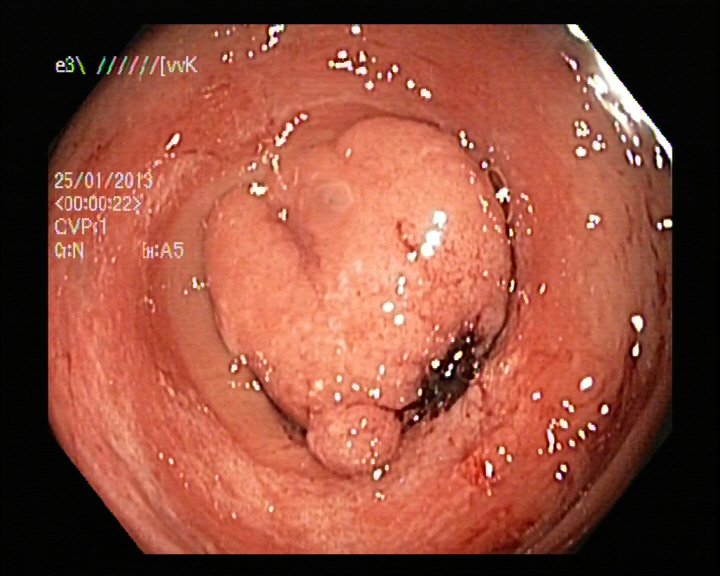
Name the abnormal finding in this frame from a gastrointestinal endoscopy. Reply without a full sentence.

colon polyp